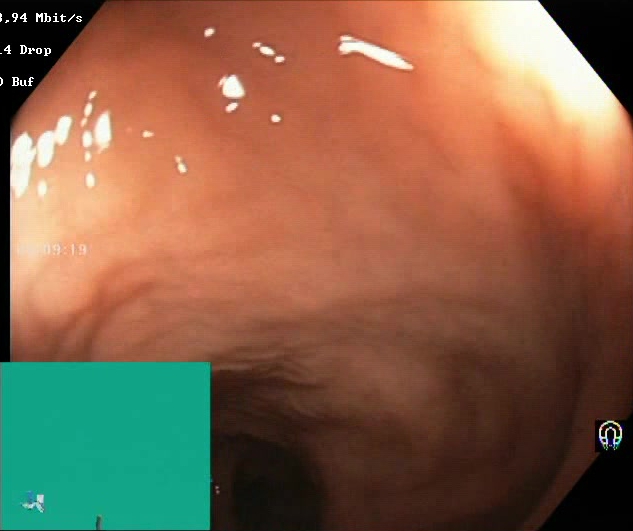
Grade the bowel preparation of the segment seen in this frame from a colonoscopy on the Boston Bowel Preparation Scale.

Boston Bowel Preparation Scale score 2–3 (adequate preparation)